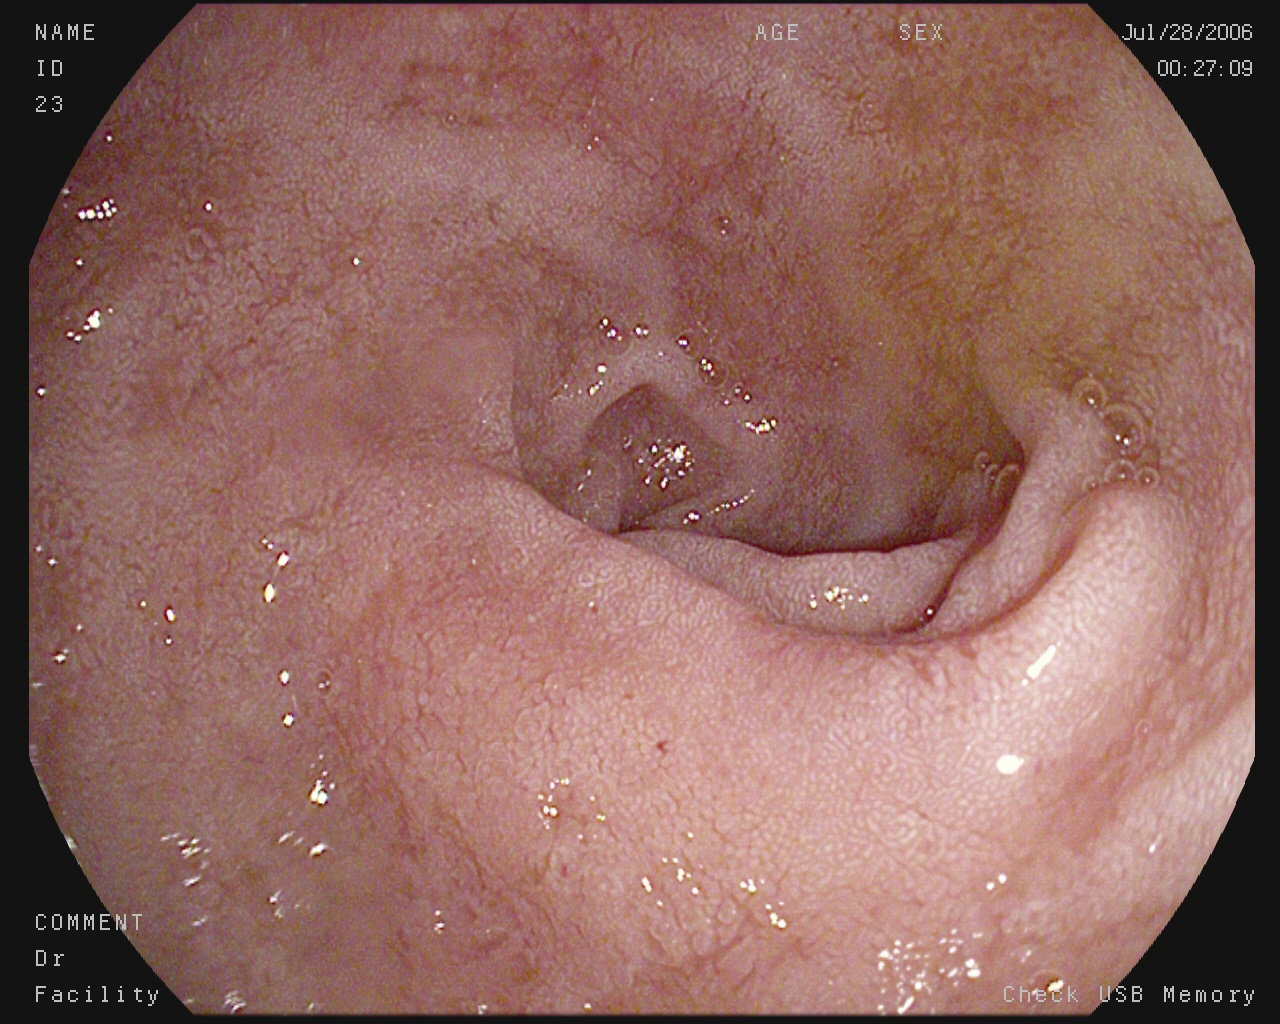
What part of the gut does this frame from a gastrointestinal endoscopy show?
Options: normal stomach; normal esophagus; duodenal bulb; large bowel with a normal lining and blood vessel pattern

duodenal bulb